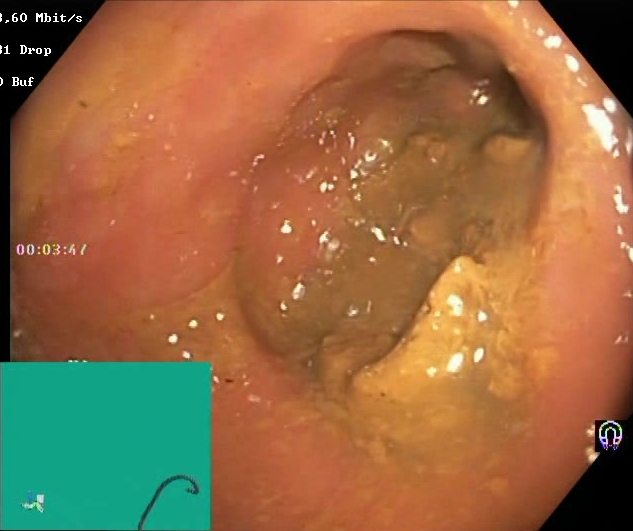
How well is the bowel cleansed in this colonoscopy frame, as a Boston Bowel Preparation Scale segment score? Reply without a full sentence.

Boston Bowel Preparation Scale score 0–1 (inadequate preparation)